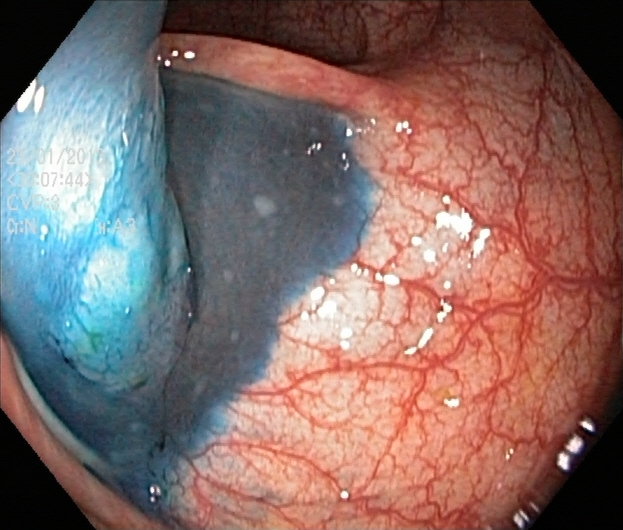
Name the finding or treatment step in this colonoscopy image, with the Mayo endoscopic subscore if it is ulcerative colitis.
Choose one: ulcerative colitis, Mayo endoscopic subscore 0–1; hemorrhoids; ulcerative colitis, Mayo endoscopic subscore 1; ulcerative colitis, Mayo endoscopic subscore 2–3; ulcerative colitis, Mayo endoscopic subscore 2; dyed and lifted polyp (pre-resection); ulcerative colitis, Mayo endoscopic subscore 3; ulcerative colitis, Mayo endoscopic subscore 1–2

dyed and lifted polyp (pre-resection)